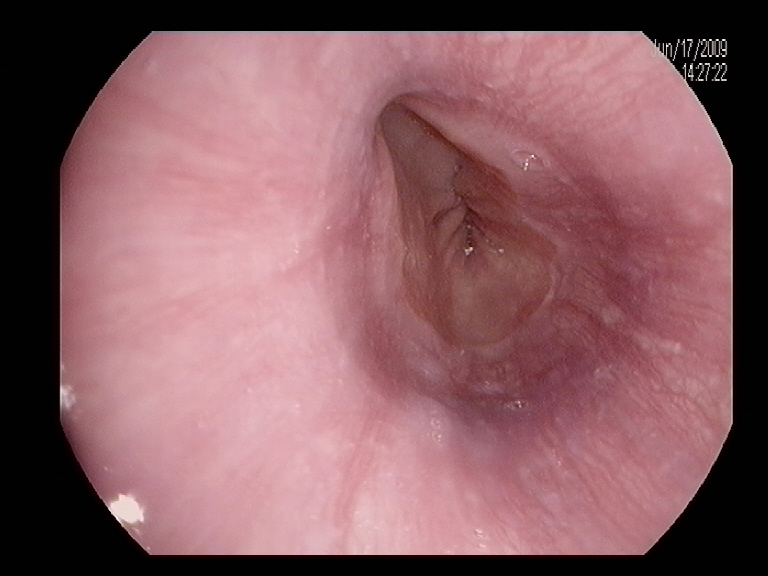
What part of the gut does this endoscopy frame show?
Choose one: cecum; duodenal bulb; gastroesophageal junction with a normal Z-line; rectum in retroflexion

gastroesophageal junction with a normal Z-line